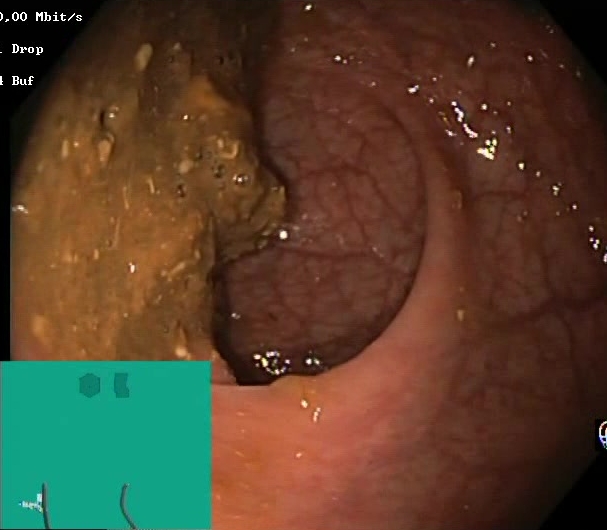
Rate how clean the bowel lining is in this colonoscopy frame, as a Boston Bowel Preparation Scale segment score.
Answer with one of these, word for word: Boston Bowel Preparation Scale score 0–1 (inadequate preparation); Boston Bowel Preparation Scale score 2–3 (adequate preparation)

Boston Bowel Preparation Scale score 0–1 (inadequate preparation)